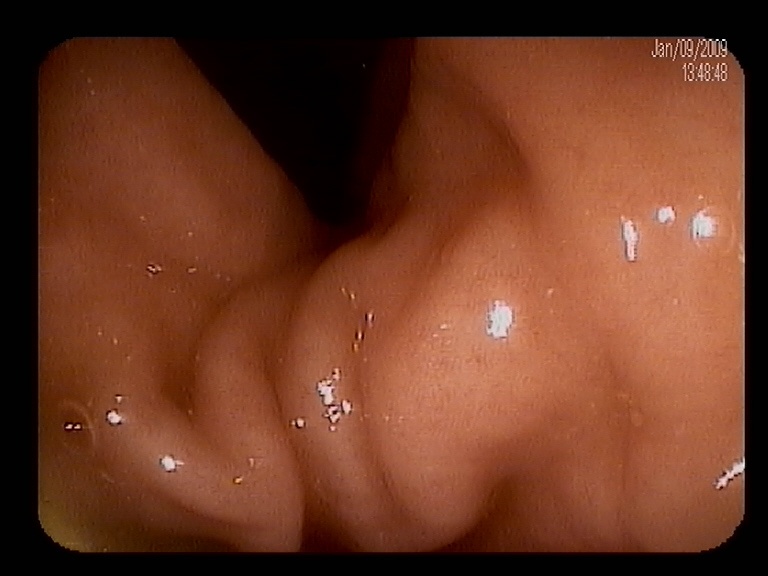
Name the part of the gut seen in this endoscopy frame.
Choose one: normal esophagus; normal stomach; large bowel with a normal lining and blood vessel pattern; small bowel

normal stomach